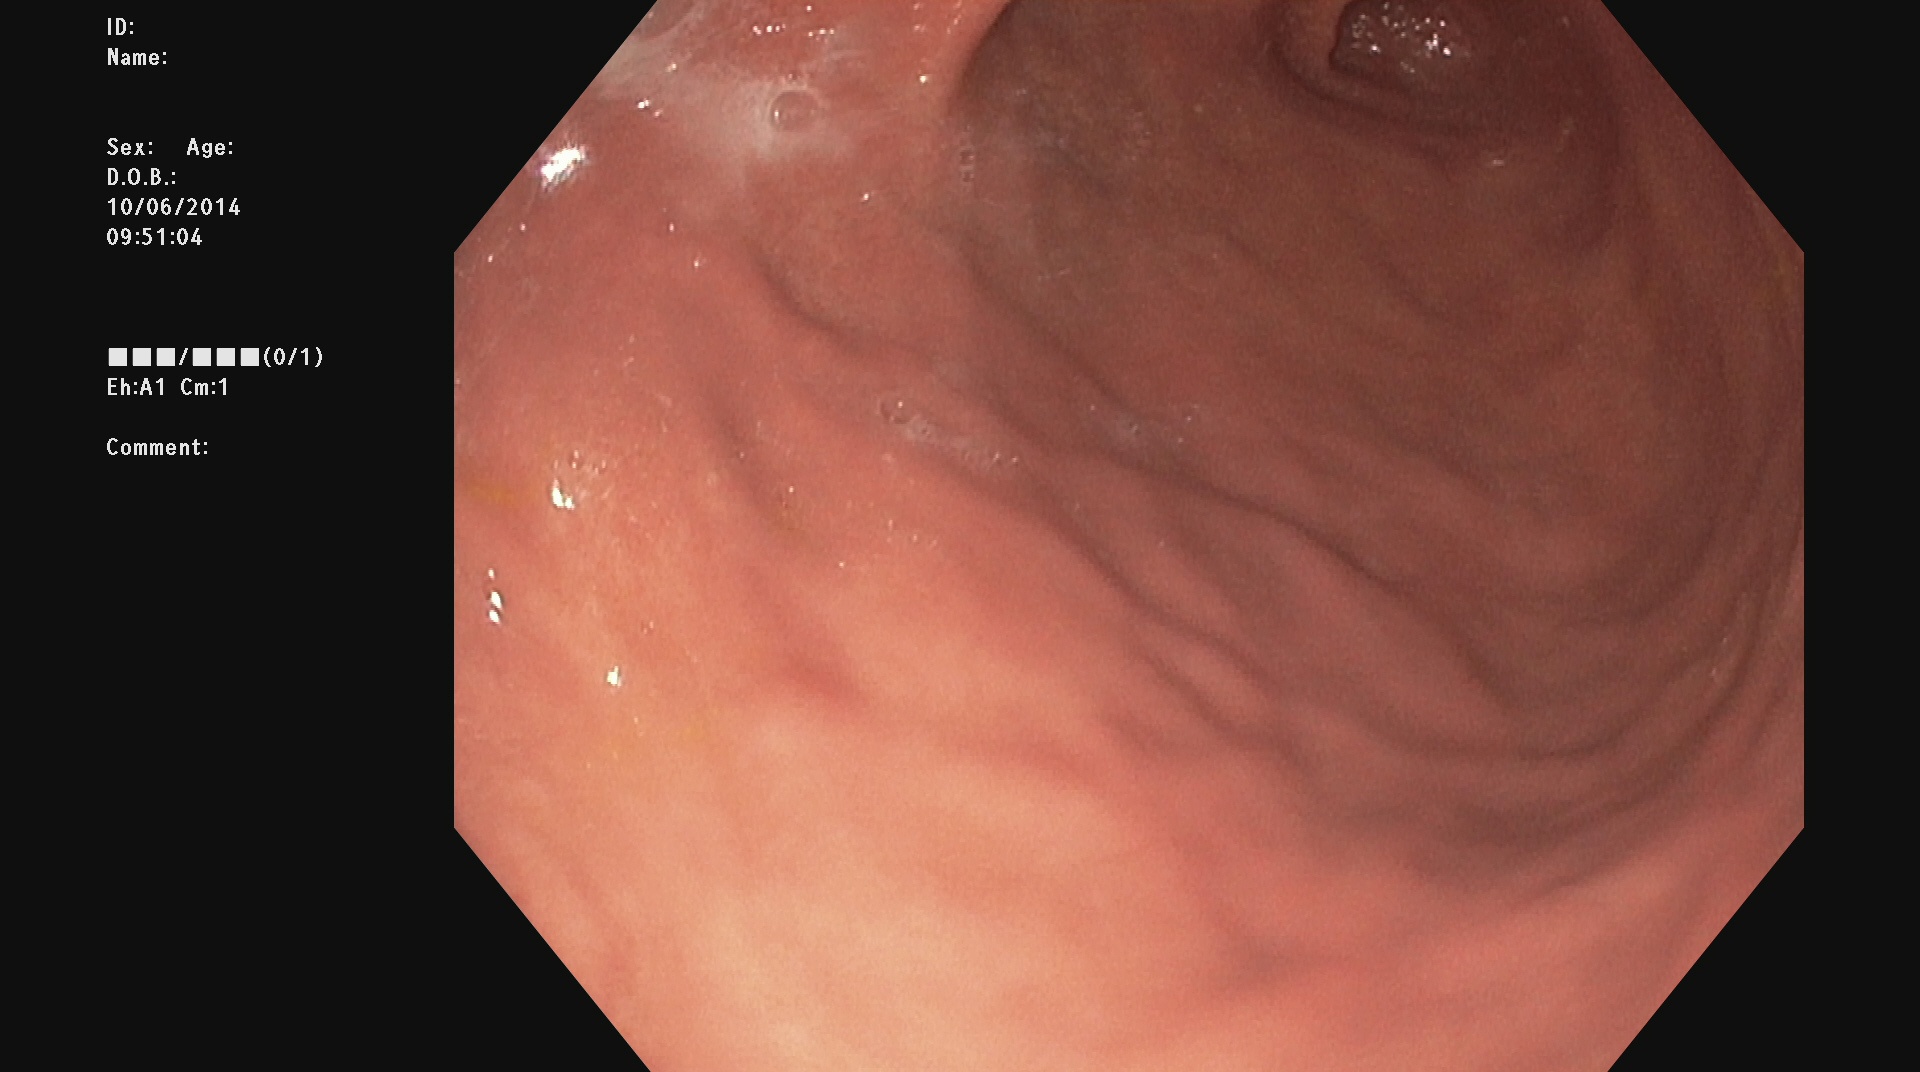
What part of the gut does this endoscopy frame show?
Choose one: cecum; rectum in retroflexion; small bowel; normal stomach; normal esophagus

normal stomach